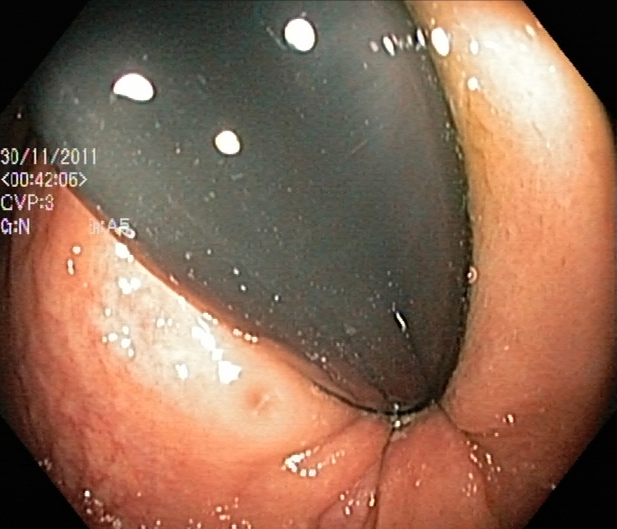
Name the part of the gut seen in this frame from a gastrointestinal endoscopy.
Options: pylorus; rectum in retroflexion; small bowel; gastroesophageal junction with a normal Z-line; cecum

rectum in retroflexion